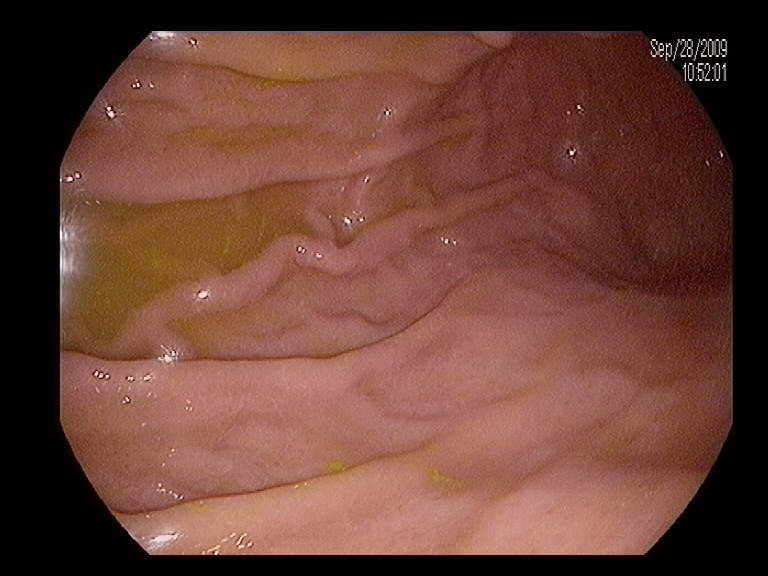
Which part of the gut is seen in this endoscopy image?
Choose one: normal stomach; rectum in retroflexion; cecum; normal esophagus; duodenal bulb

normal stomach